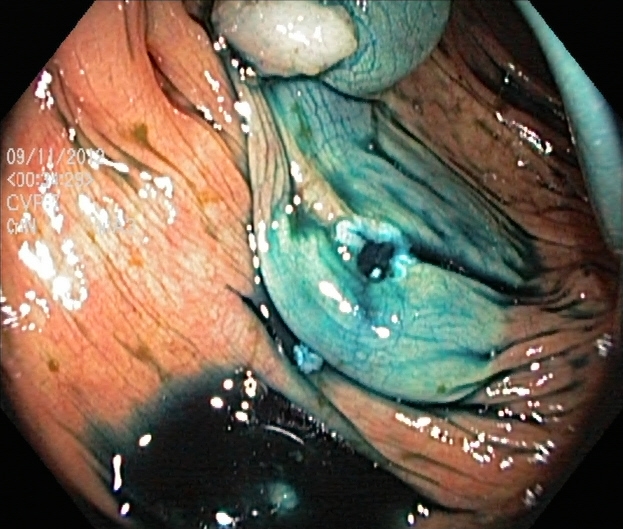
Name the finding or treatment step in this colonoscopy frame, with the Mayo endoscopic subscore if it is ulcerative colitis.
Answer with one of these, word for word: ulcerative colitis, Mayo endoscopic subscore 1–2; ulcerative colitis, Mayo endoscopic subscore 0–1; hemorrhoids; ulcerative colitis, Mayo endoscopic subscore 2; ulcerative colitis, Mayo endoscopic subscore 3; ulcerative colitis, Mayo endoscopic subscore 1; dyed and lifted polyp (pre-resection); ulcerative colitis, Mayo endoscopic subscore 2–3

dyed and lifted polyp (pre-resection)